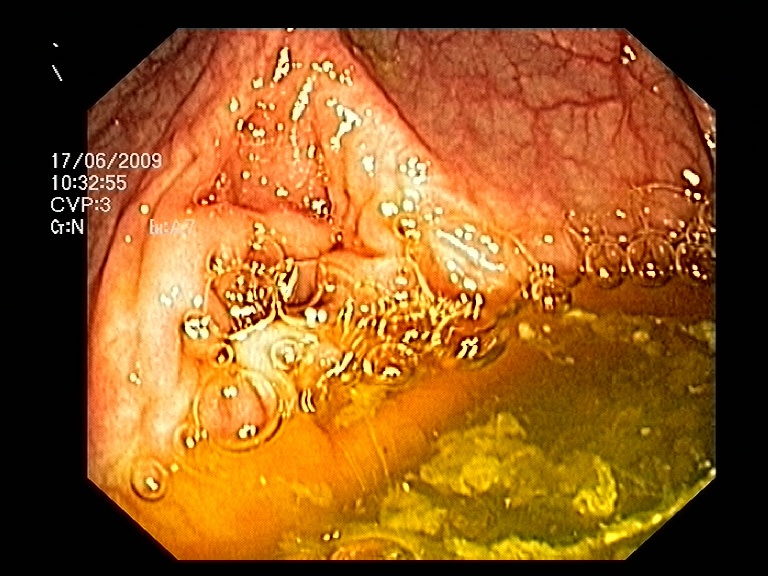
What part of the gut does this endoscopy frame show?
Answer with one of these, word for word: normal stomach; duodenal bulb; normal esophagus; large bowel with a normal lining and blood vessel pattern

large bowel with a normal lining and blood vessel pattern